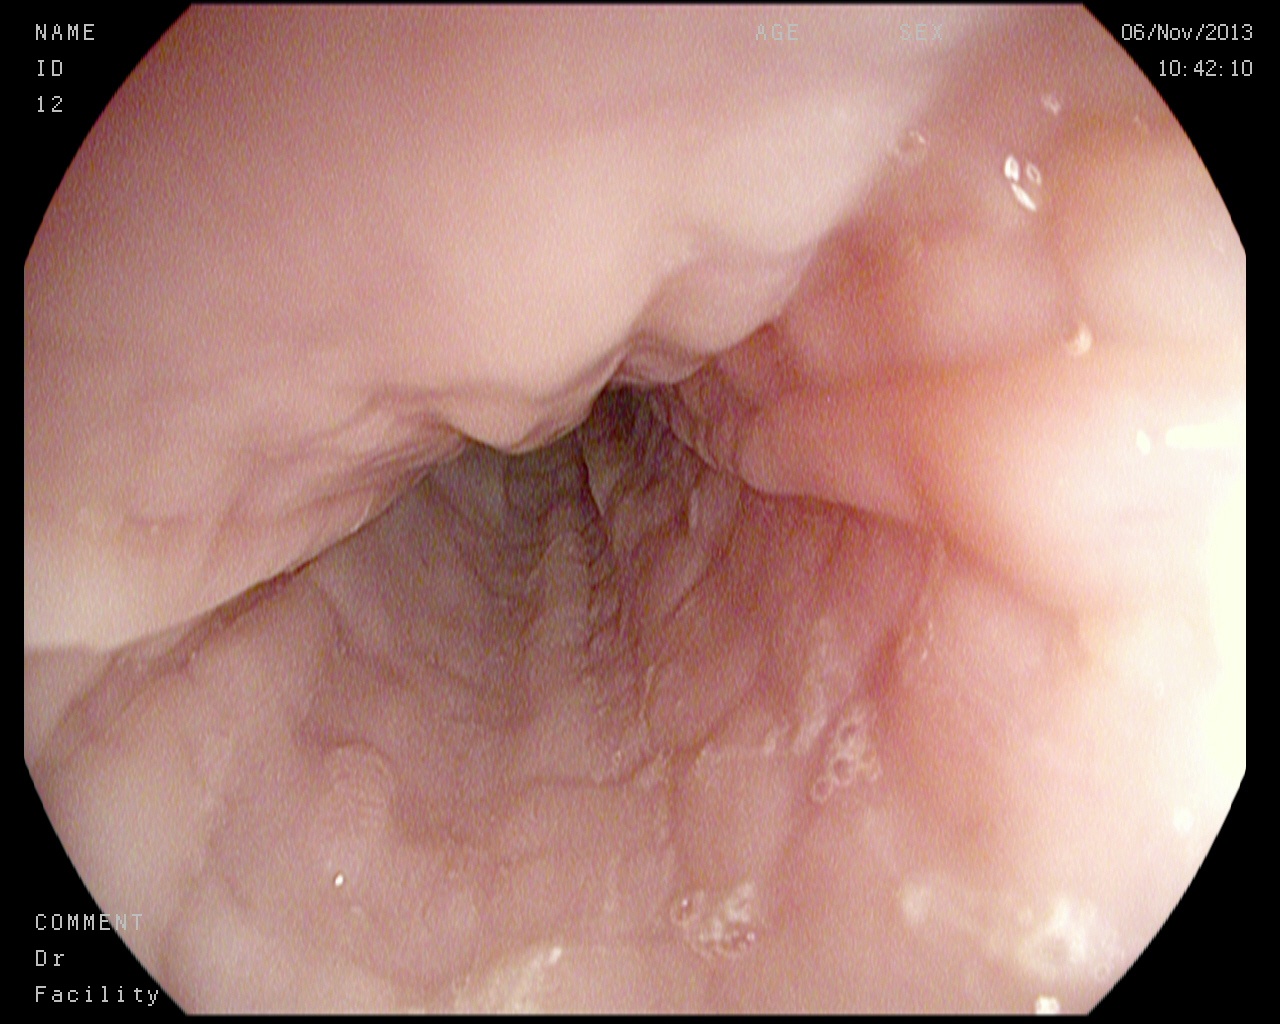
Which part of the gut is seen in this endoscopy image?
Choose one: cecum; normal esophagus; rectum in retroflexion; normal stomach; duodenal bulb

normal esophagus